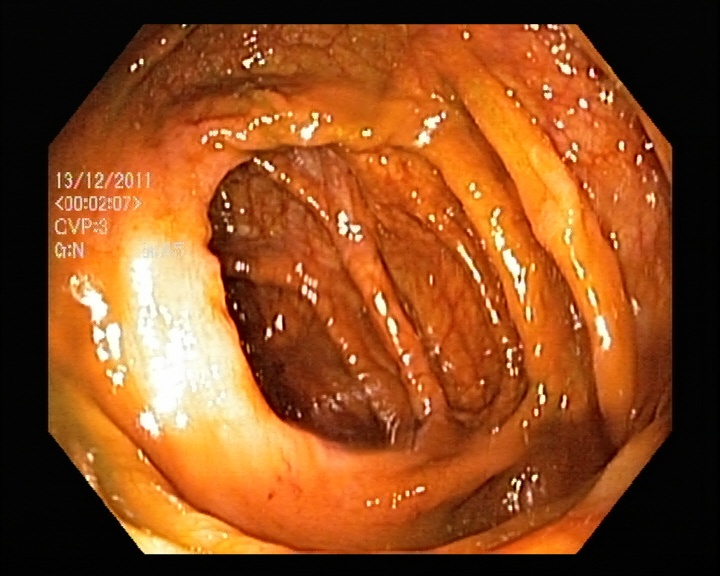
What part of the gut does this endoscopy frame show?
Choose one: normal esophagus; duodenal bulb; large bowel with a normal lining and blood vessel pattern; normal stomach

large bowel with a normal lining and blood vessel pattern